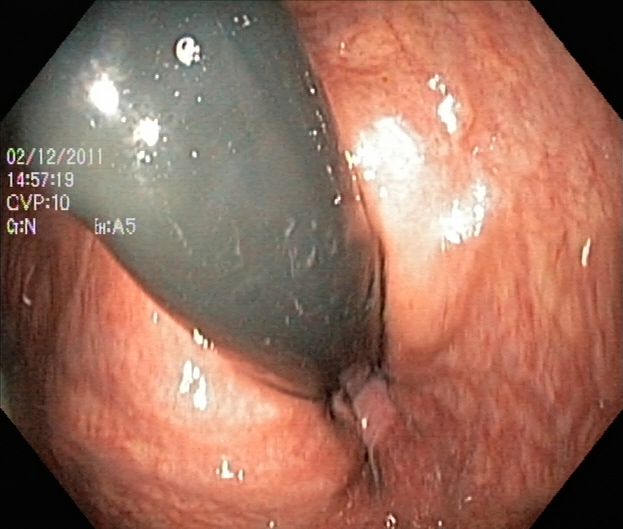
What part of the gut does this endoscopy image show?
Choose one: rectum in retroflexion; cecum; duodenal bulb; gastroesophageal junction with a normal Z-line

rectum in retroflexion